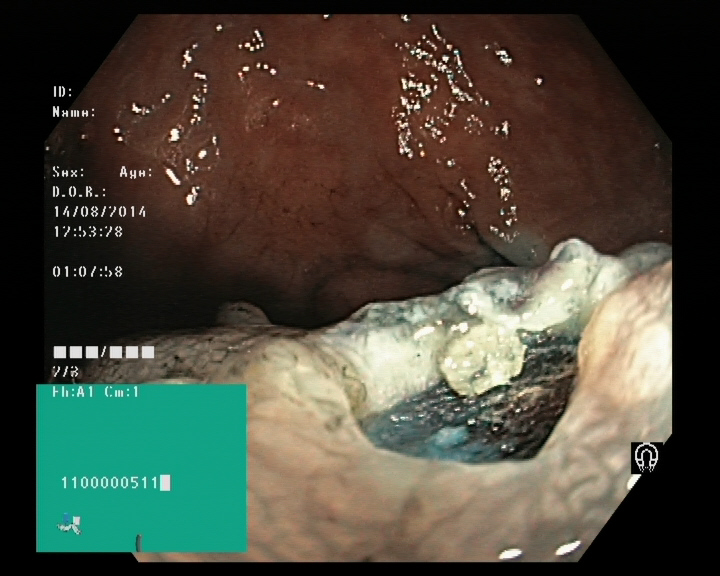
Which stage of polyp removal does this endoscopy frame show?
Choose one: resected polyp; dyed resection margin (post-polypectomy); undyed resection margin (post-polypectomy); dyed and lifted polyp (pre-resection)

dyed resection margin (post-polypectomy)